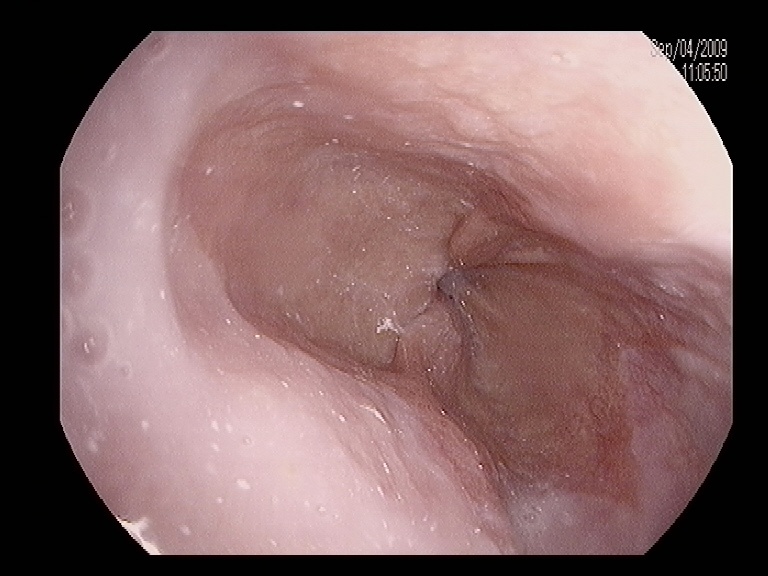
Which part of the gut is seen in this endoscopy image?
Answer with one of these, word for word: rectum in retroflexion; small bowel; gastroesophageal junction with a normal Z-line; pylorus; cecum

gastroesophageal junction with a normal Z-line